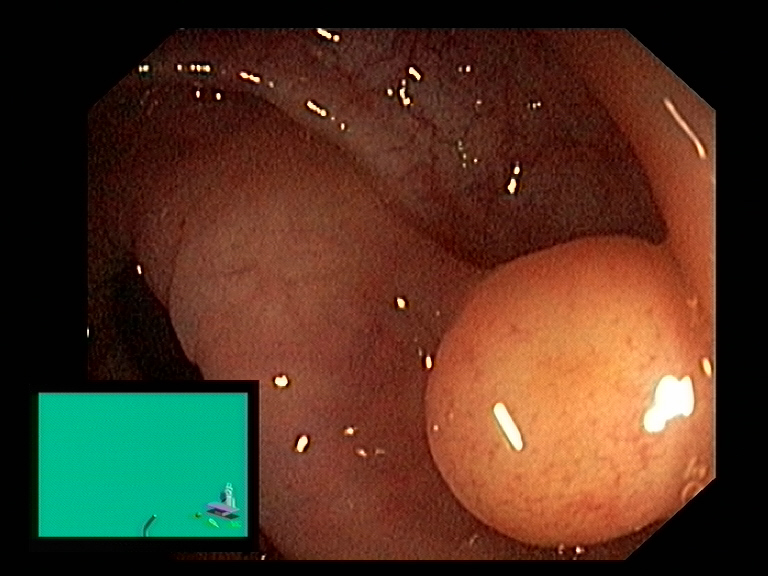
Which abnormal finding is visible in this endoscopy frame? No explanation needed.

colon polyp